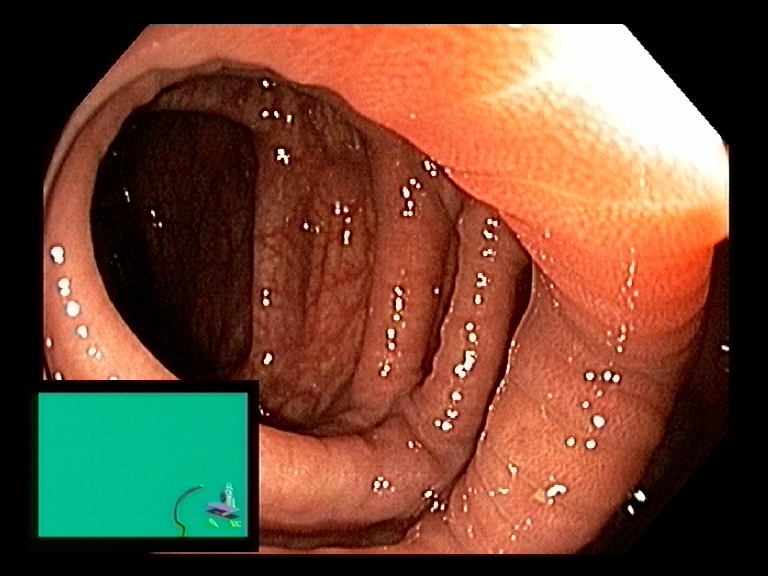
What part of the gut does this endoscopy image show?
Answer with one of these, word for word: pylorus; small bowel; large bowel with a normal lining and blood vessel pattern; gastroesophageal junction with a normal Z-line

large bowel with a normal lining and blood vessel pattern